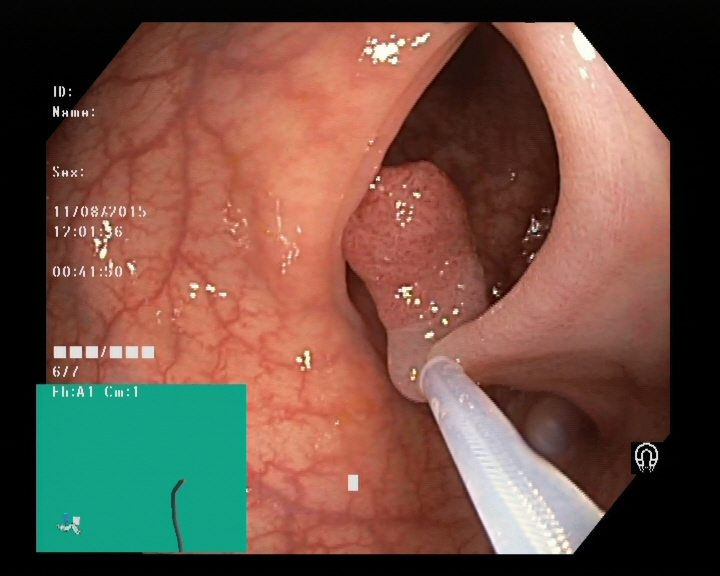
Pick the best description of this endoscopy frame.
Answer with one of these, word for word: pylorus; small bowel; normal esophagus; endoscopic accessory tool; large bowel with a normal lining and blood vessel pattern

endoscopic accessory tool